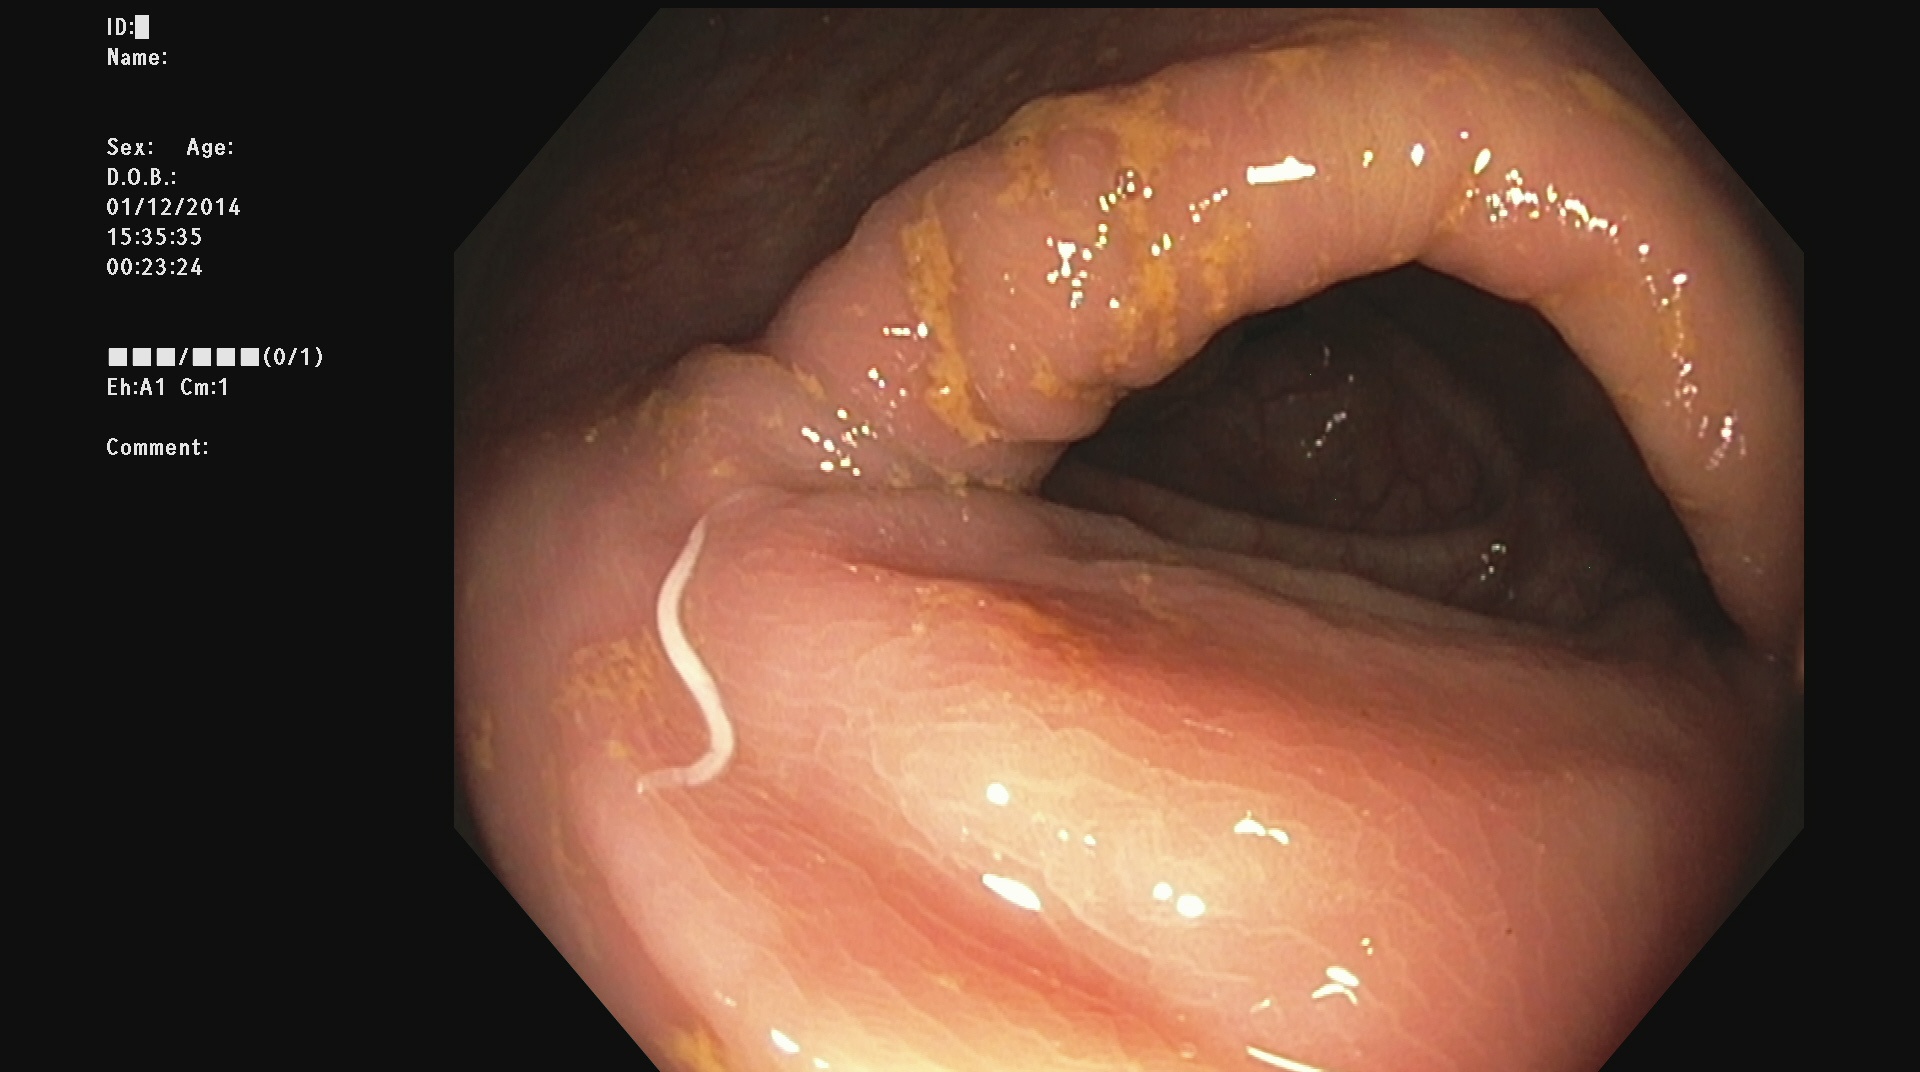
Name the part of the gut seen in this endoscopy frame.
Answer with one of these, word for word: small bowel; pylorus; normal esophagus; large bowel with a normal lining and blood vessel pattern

large bowel with a normal lining and blood vessel pattern